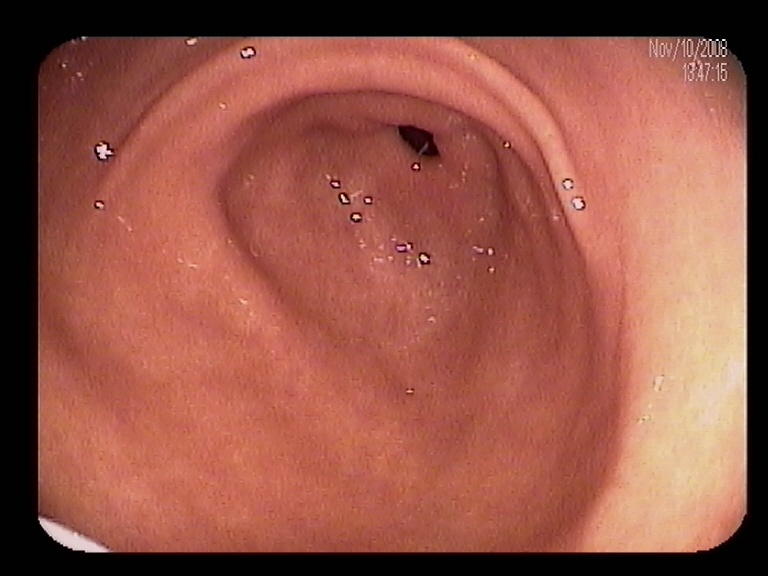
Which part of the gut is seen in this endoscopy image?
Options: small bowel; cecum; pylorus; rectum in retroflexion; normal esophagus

pylorus